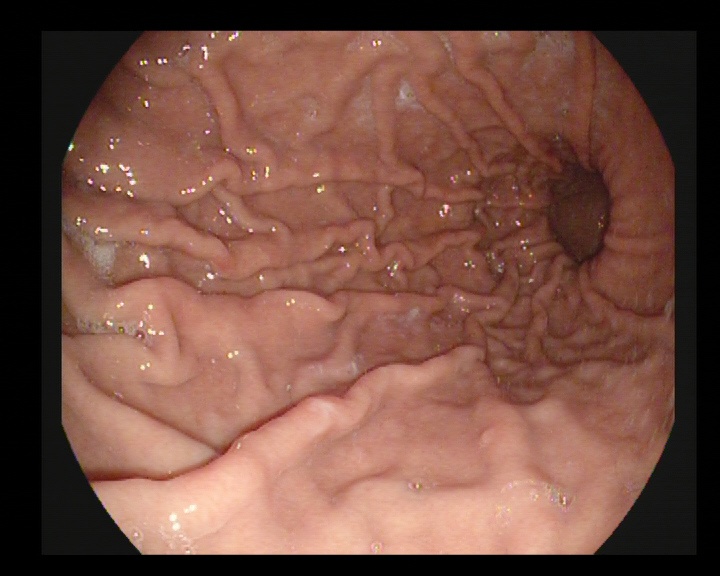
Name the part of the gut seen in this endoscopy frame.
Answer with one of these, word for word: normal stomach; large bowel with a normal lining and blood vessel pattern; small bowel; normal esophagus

normal stomach